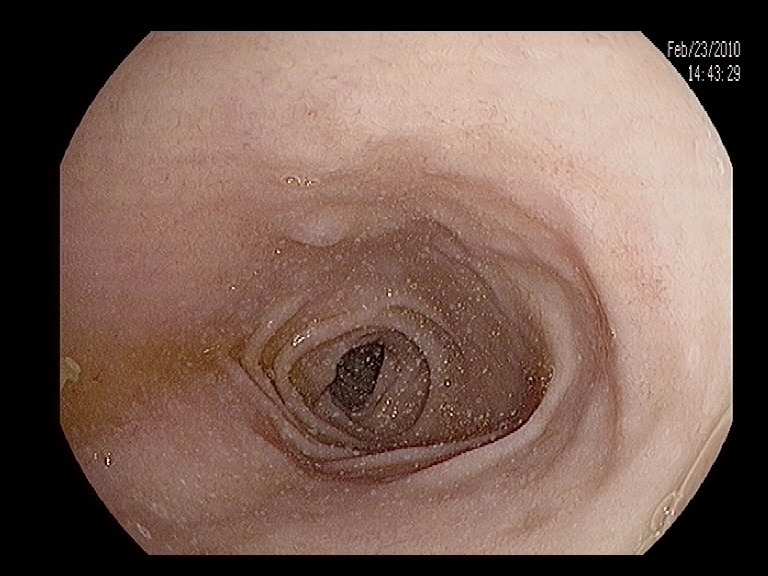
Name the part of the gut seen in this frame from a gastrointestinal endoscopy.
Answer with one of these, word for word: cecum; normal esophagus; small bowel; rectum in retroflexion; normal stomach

small bowel